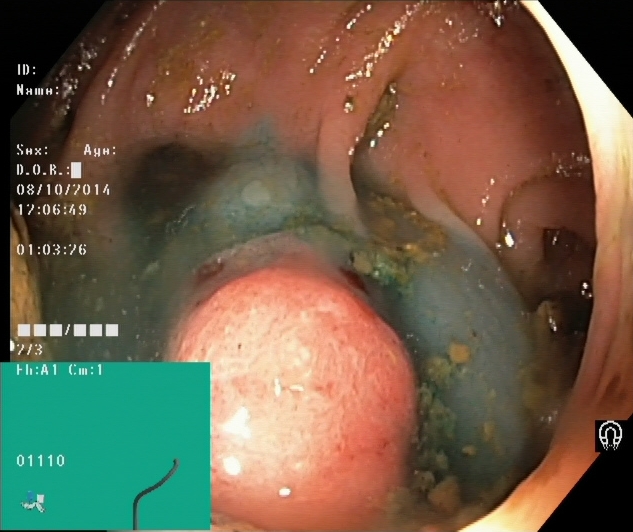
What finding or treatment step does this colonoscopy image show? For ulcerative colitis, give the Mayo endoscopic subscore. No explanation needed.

dyed and lifted polyp (pre-resection)